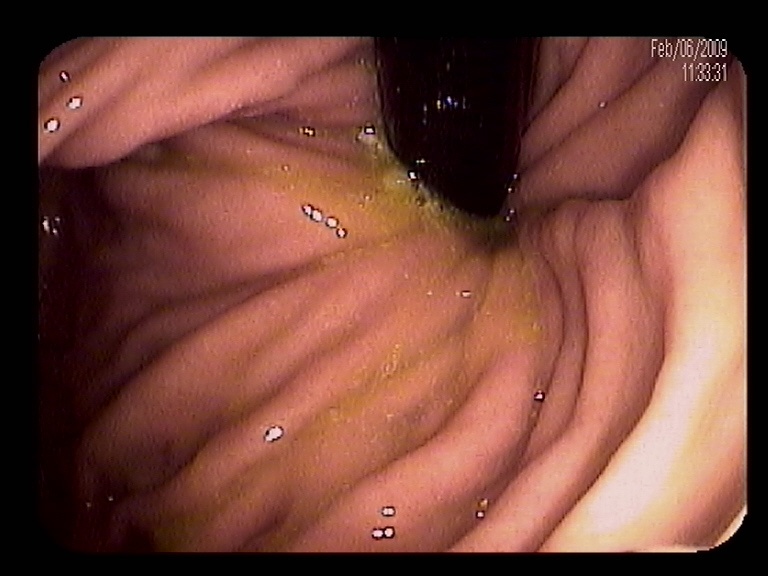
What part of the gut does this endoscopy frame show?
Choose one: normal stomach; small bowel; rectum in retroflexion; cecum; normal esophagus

normal stomach